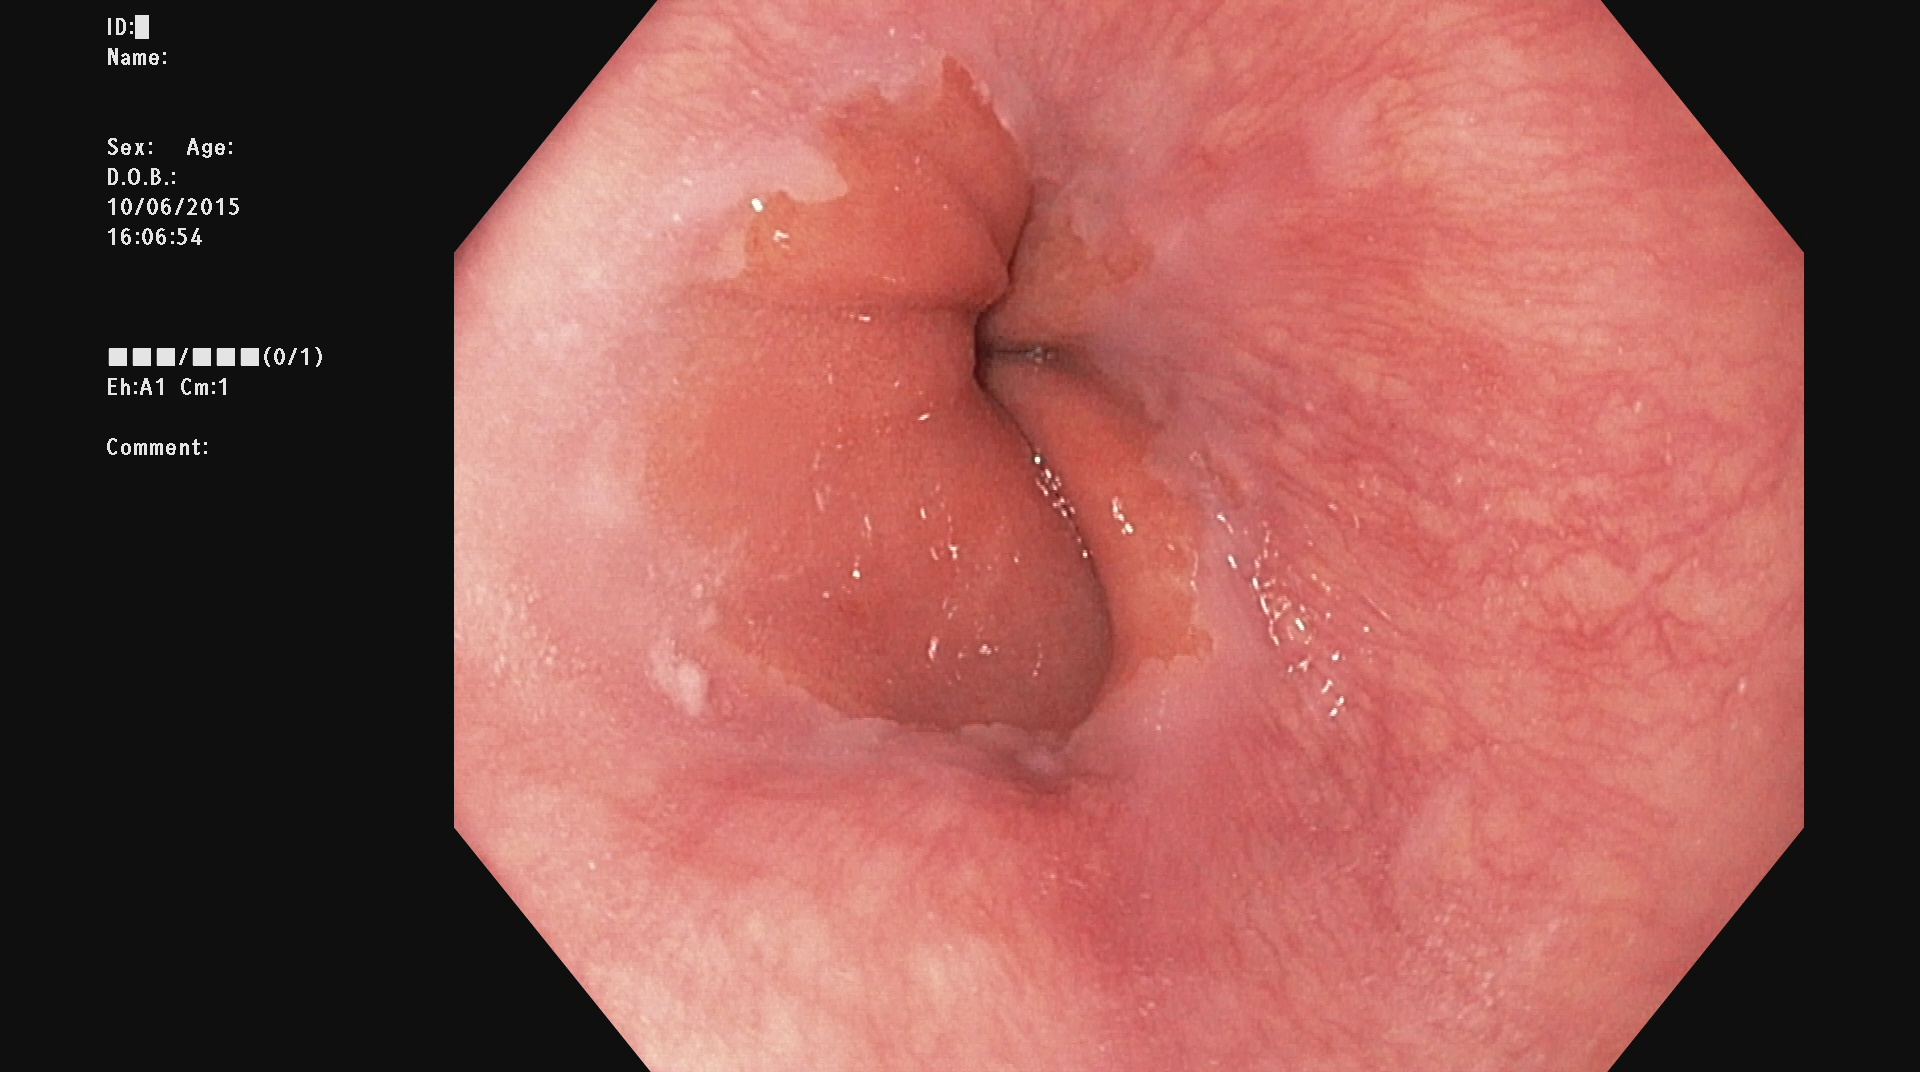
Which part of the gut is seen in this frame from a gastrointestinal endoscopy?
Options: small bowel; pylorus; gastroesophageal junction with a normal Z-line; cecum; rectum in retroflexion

gastroesophageal junction with a normal Z-line